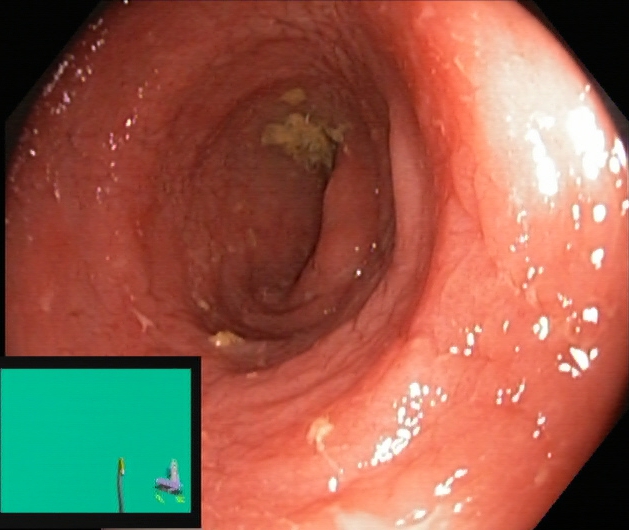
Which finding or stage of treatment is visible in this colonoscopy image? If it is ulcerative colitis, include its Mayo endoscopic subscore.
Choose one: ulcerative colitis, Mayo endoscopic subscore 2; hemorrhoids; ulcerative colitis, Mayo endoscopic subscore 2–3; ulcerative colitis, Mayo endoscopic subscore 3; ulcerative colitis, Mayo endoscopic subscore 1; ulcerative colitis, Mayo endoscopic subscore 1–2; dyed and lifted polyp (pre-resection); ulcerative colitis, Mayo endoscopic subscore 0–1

ulcerative colitis, Mayo endoscopic subscore 2